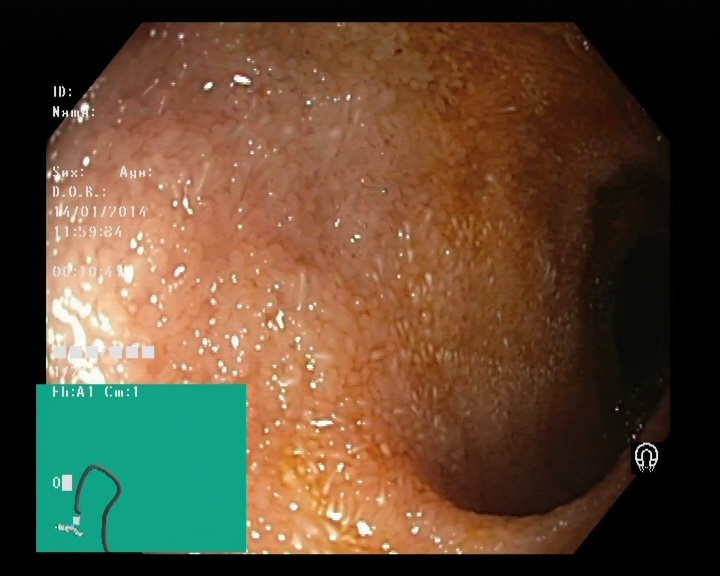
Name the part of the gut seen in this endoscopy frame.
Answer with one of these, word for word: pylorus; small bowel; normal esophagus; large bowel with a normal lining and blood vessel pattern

small bowel